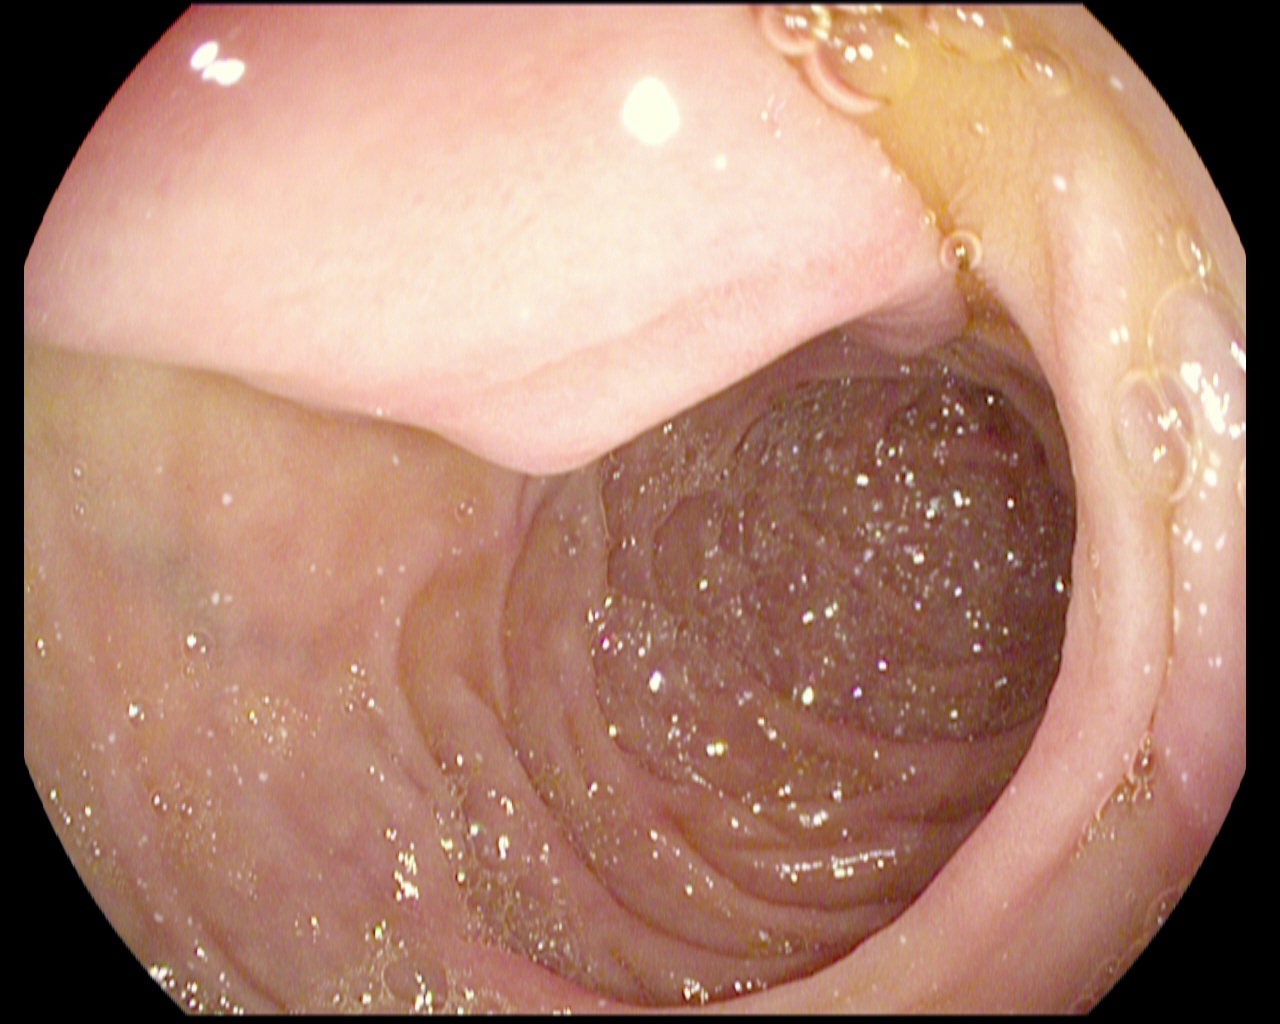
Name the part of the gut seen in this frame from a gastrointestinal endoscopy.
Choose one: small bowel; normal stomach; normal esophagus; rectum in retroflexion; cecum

small bowel